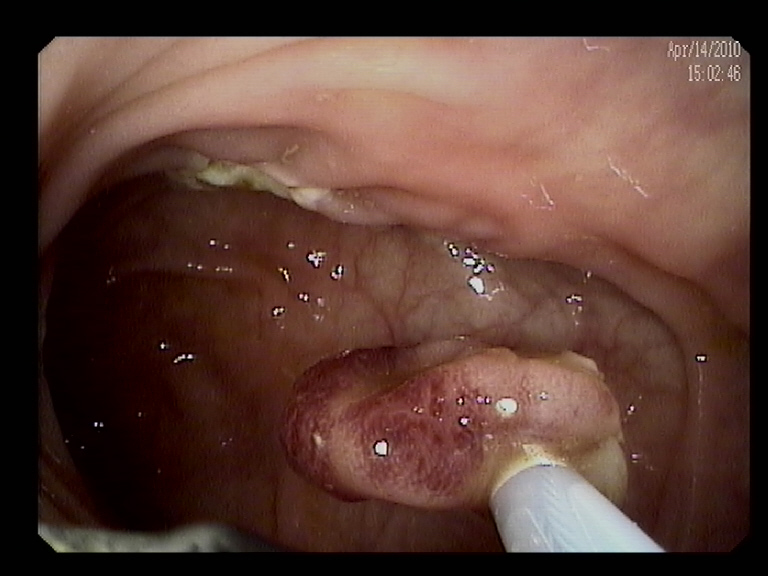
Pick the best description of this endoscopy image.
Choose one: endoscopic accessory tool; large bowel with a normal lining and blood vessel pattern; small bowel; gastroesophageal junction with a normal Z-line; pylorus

endoscopic accessory tool